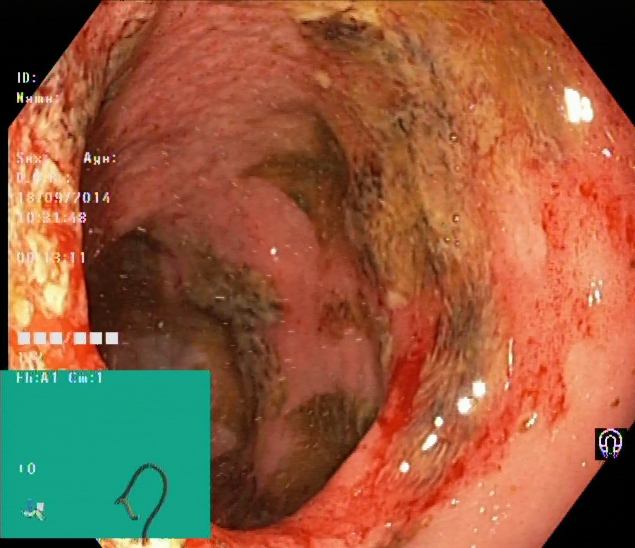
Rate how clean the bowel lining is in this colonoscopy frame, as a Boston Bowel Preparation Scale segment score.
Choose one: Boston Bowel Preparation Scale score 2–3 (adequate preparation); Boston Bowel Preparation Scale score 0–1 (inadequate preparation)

Boston Bowel Preparation Scale score 0–1 (inadequate preparation)